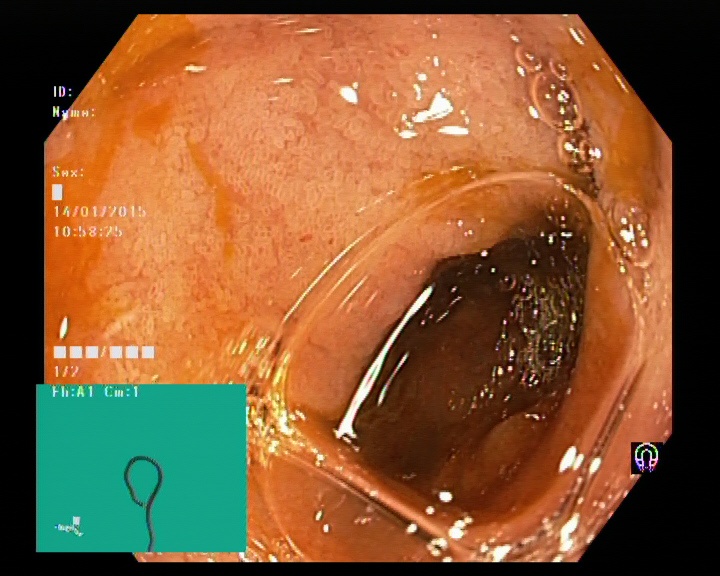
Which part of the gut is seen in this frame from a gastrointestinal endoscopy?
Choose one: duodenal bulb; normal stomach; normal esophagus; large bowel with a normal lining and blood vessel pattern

large bowel with a normal lining and blood vessel pattern